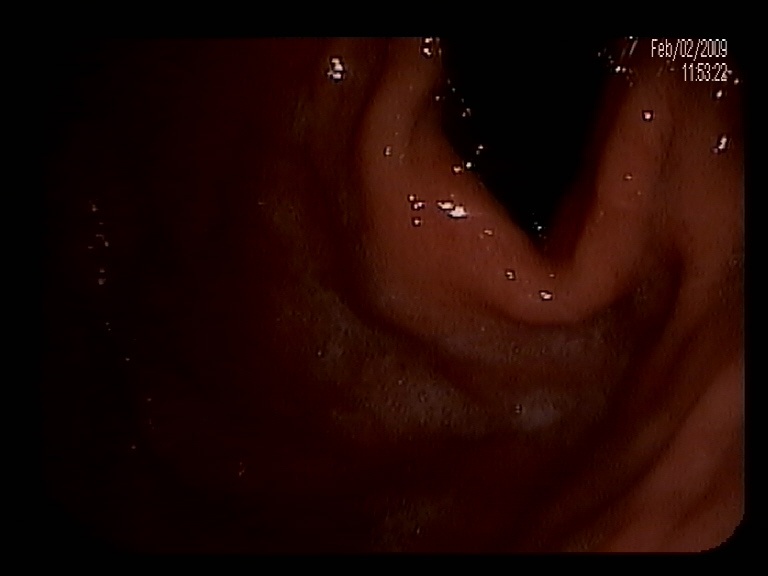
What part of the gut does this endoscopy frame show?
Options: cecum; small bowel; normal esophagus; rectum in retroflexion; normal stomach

normal stomach